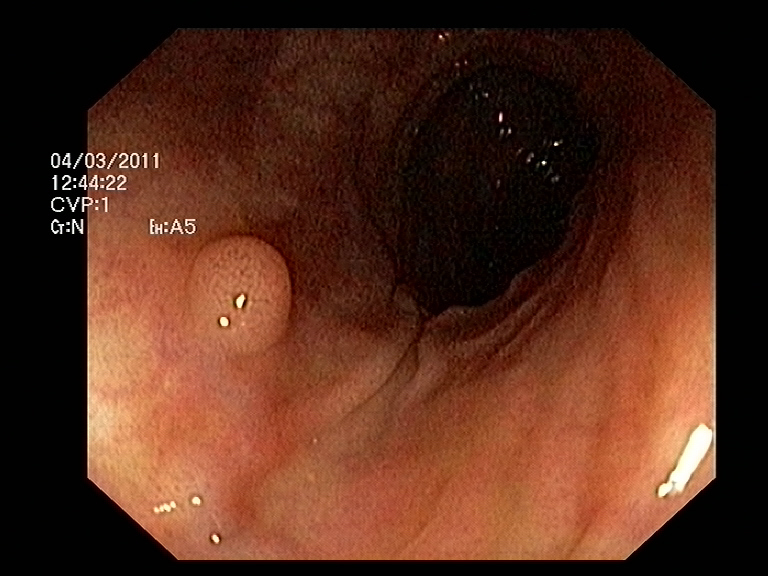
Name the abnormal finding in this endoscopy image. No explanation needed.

colon polyp